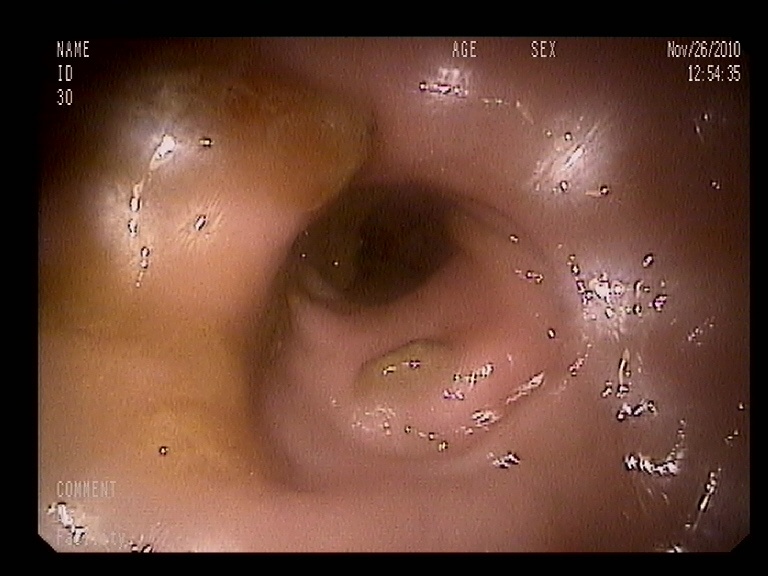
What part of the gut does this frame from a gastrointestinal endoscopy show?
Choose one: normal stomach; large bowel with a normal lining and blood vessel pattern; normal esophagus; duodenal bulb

large bowel with a normal lining and blood vessel pattern